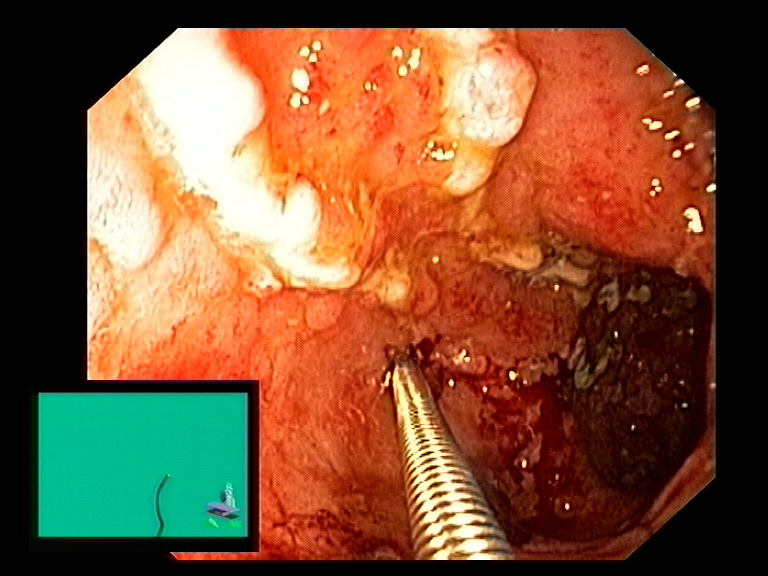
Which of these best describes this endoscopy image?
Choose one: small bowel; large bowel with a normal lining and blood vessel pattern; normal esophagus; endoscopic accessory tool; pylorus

endoscopic accessory tool